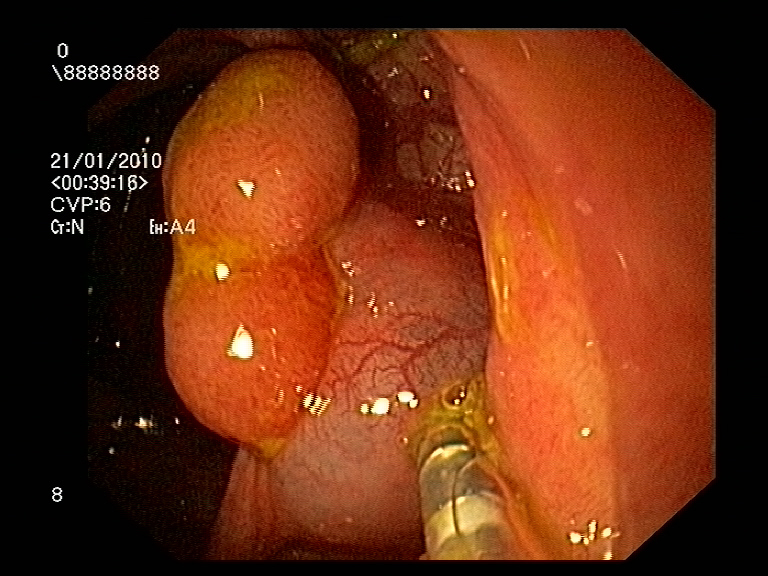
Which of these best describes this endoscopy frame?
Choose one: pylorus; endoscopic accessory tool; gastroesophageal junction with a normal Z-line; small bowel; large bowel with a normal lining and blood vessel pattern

endoscopic accessory tool